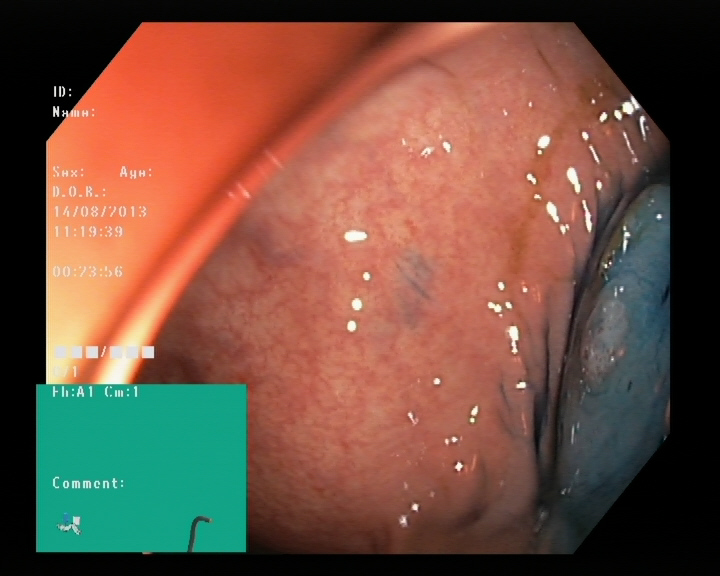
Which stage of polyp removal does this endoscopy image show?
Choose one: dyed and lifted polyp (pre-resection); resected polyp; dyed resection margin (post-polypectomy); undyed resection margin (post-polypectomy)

dyed and lifted polyp (pre-resection)